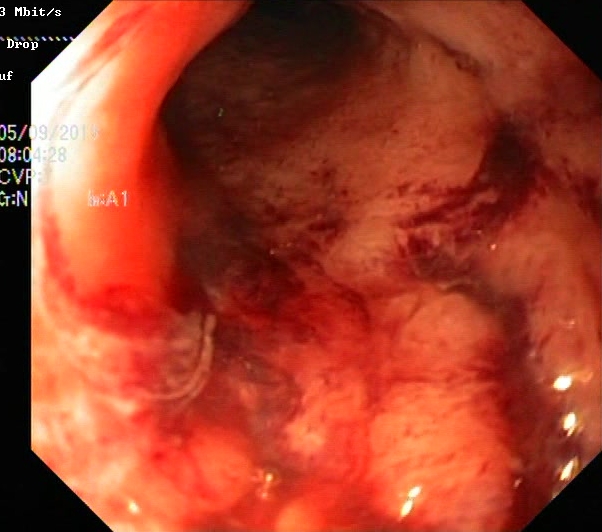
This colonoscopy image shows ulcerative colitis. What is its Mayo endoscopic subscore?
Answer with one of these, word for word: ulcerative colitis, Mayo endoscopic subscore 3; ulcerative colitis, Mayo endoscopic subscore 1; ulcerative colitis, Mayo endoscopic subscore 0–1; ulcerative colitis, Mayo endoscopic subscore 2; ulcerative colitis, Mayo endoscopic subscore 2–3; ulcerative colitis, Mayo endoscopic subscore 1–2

ulcerative colitis, Mayo endoscopic subscore 3